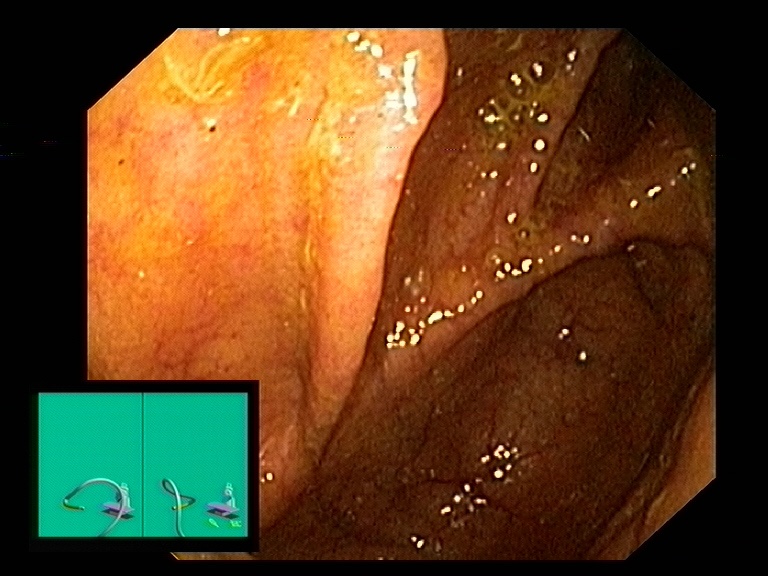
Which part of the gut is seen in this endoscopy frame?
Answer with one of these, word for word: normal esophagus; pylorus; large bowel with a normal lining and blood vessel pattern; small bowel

large bowel with a normal lining and blood vessel pattern